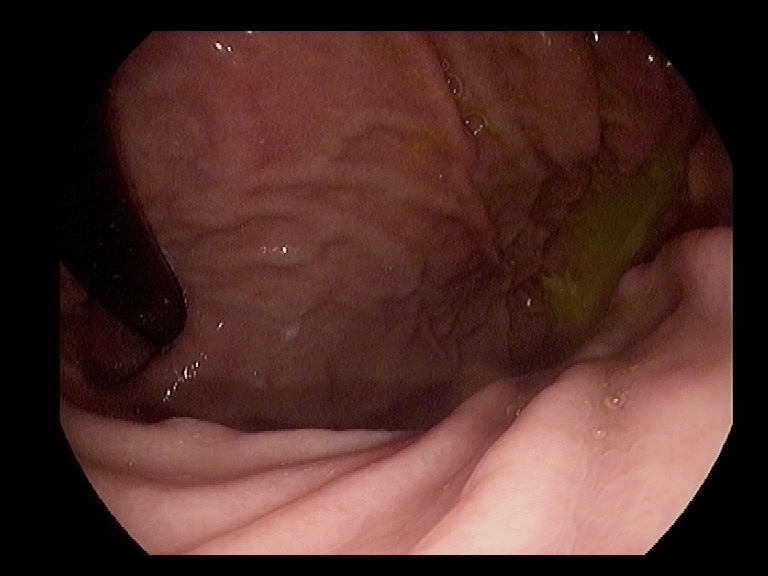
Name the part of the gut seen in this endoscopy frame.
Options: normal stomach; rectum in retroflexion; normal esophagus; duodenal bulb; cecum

normal stomach